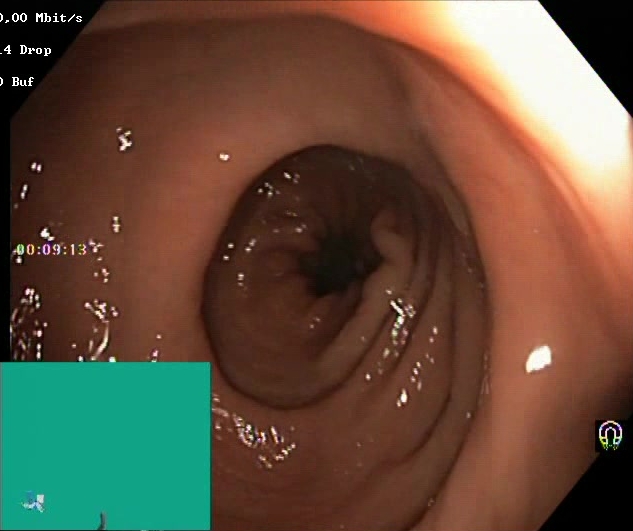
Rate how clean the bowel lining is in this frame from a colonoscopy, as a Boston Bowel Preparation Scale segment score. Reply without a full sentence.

Boston Bowel Preparation Scale score 2–3 (adequate preparation)